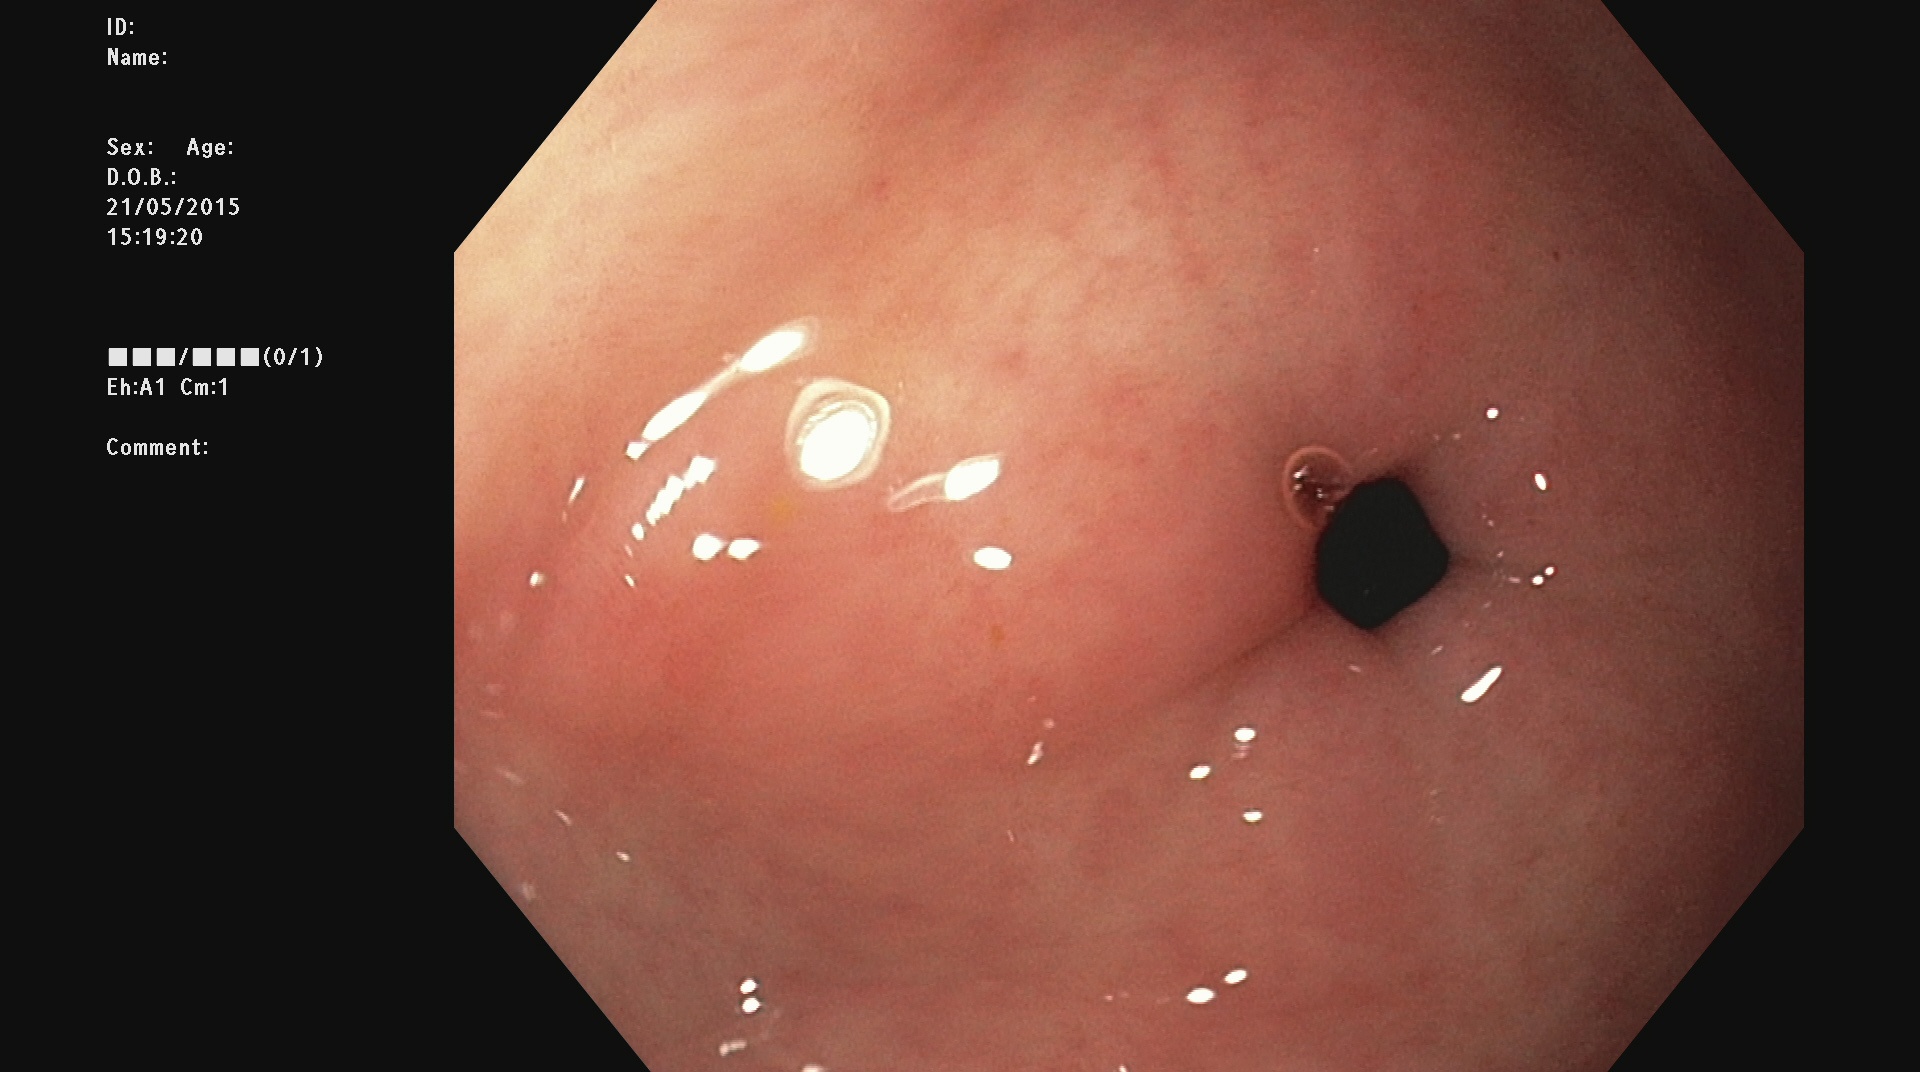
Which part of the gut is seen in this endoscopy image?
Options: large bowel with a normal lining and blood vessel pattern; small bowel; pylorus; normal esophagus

pylorus